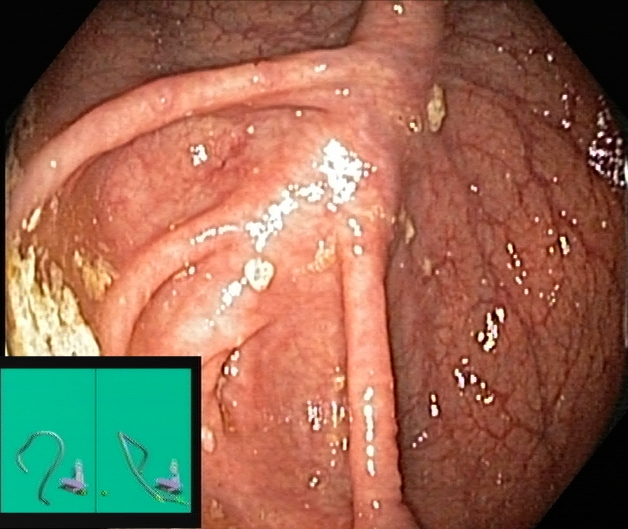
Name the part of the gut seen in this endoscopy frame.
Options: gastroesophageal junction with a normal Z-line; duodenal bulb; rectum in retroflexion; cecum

cecum